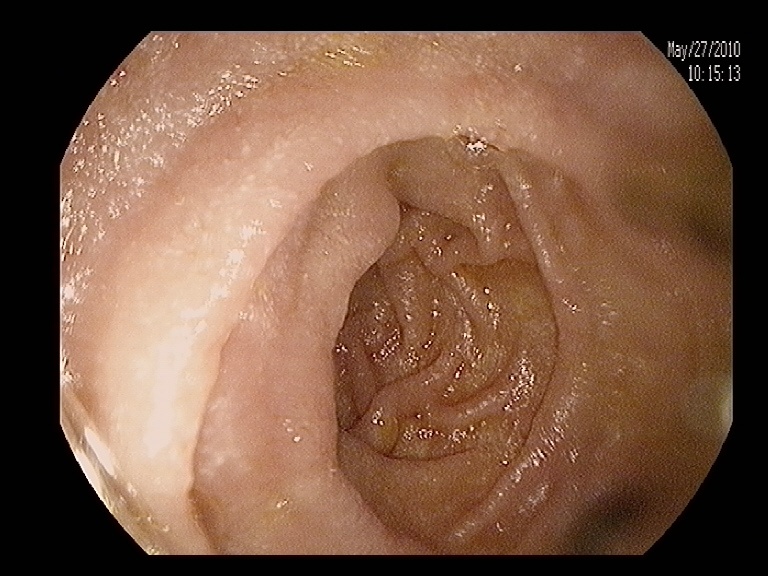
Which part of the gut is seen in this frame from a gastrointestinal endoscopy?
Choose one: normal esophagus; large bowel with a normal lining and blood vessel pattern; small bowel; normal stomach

small bowel